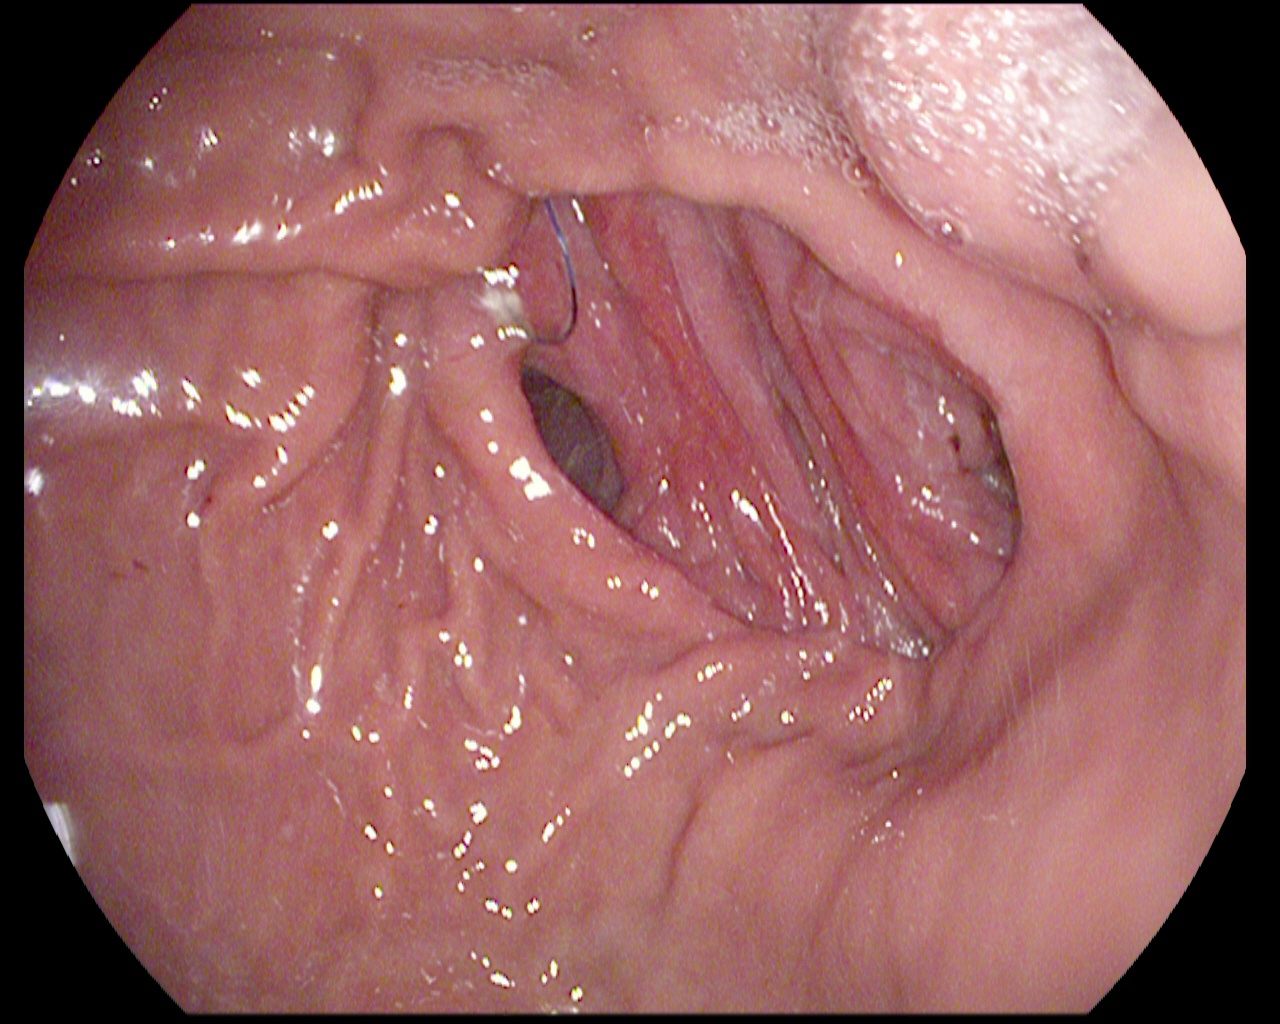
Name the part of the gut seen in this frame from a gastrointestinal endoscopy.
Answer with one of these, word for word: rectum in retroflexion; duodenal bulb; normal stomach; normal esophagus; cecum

normal stomach